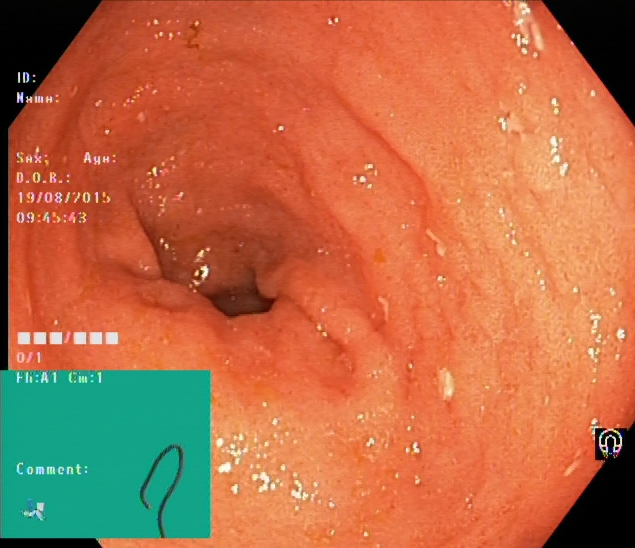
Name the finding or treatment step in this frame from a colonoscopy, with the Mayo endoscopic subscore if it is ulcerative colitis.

ulcerative colitis, Mayo endoscopic subscore 2